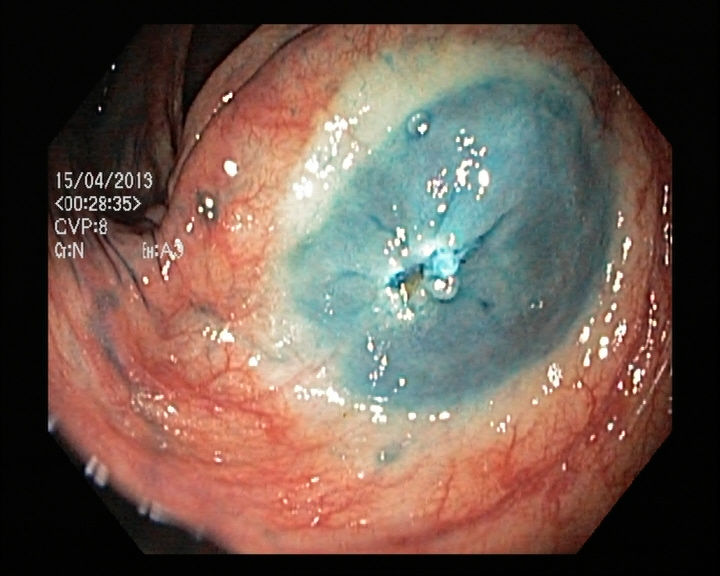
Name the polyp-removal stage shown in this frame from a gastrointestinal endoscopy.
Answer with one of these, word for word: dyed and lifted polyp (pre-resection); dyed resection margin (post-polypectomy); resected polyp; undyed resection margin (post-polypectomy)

dyed resection margin (post-polypectomy)